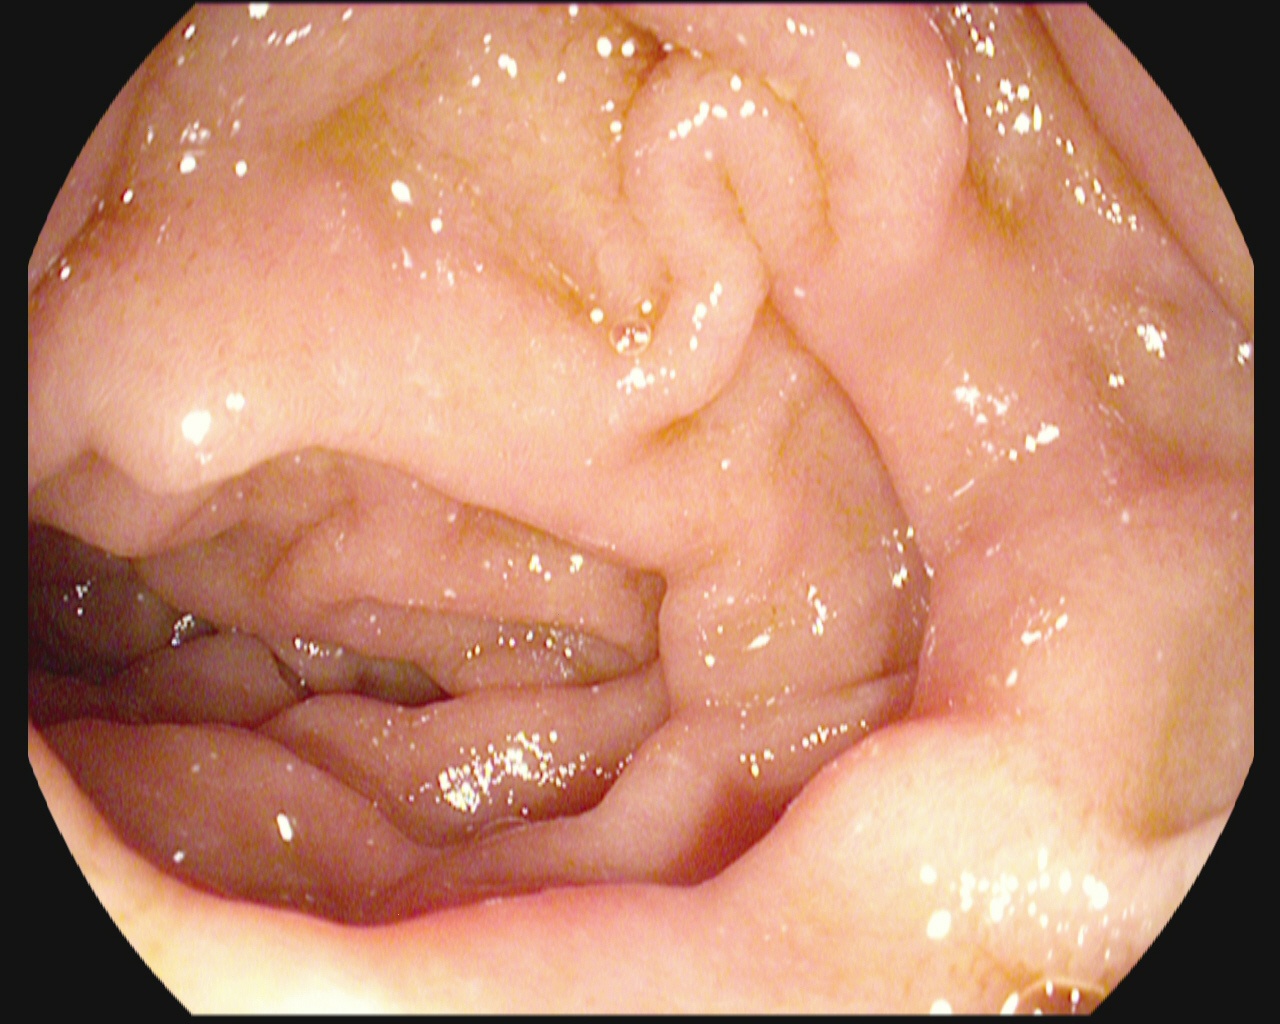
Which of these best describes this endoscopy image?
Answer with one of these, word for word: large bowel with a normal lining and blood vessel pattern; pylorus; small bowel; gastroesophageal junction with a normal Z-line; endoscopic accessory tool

small bowel